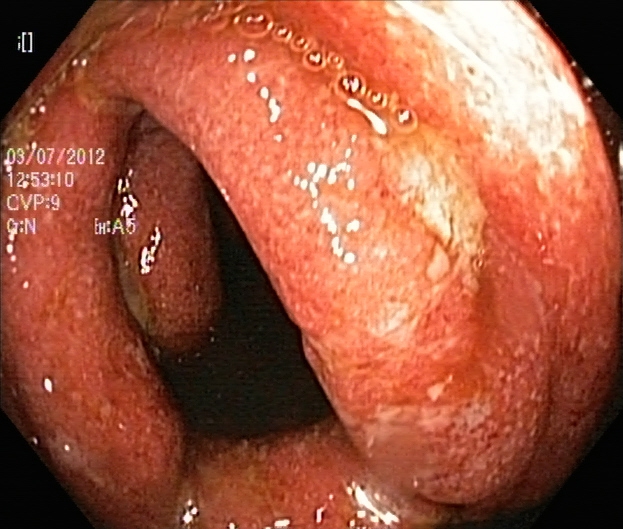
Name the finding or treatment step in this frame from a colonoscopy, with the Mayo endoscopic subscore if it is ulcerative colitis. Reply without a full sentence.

ulcerative colitis, Mayo endoscopic subscore 2